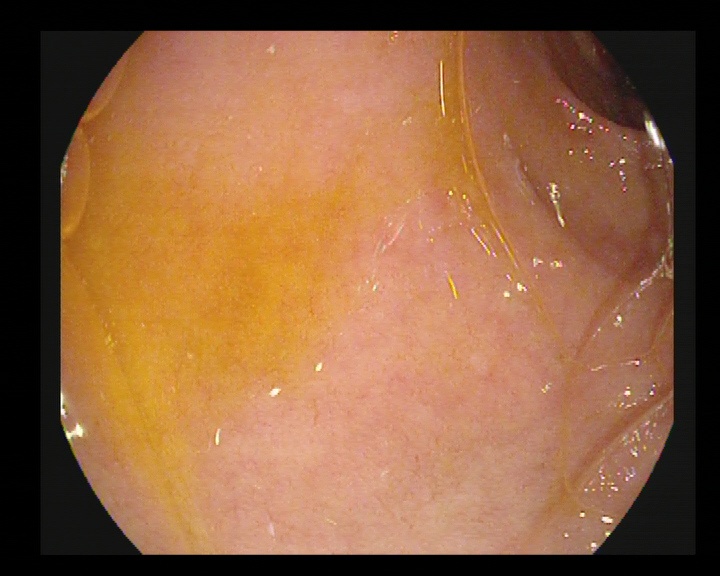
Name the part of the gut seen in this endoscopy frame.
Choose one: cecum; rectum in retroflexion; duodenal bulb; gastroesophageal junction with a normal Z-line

duodenal bulb